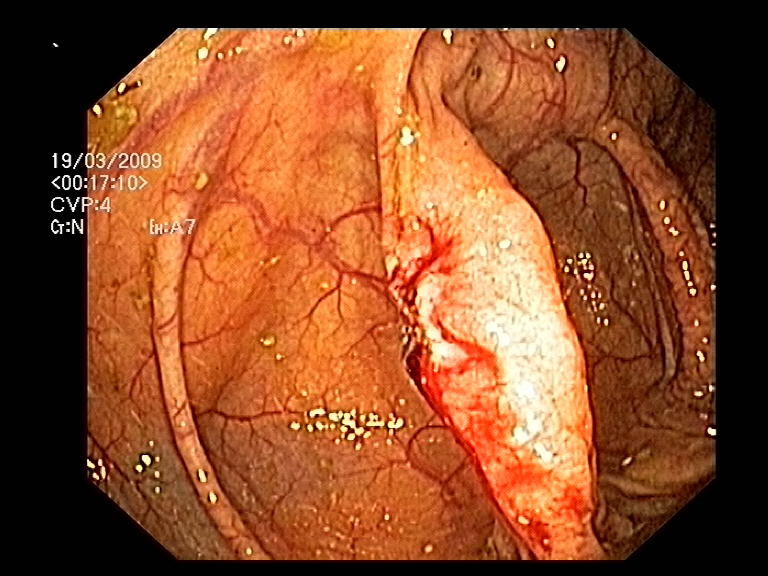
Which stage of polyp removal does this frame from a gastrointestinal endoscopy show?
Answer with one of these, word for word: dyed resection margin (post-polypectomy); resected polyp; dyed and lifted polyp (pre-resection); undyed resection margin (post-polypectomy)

undyed resection margin (post-polypectomy)